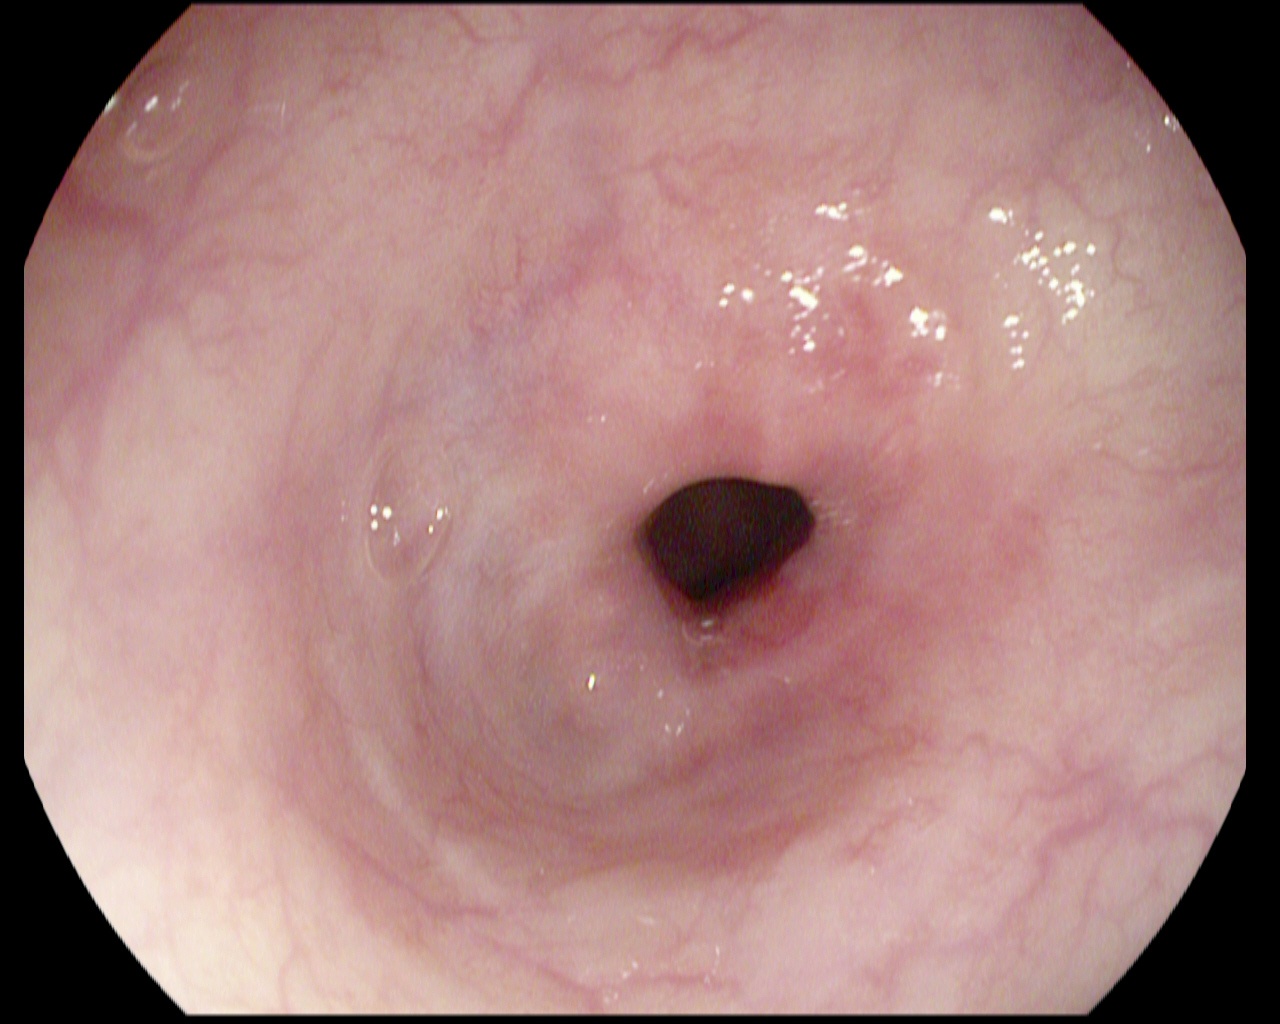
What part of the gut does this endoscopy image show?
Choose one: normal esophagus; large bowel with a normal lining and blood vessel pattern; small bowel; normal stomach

normal esophagus